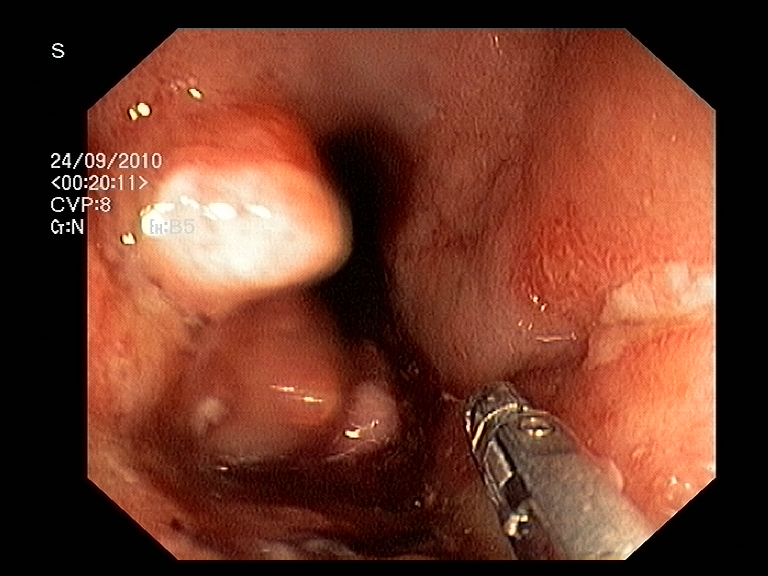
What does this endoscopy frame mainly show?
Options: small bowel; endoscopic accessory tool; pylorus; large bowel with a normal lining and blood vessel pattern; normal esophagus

endoscopic accessory tool